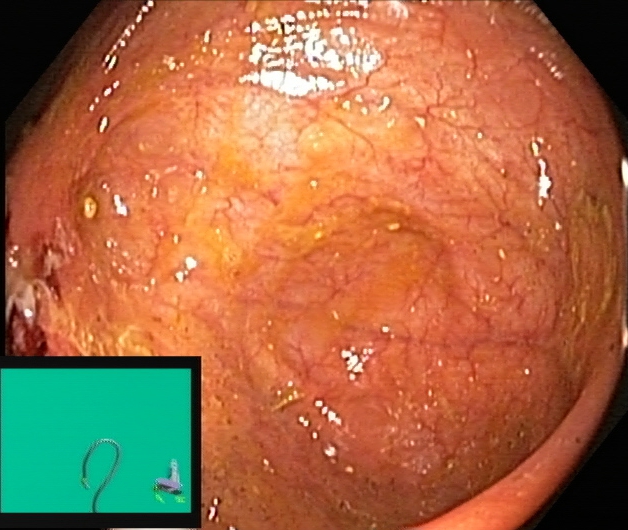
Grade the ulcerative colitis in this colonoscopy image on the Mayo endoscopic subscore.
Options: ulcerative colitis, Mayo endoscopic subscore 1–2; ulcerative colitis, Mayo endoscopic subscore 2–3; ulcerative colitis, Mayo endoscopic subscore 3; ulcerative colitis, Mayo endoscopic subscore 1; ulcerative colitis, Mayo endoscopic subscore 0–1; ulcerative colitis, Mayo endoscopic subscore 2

ulcerative colitis, Mayo endoscopic subscore 1